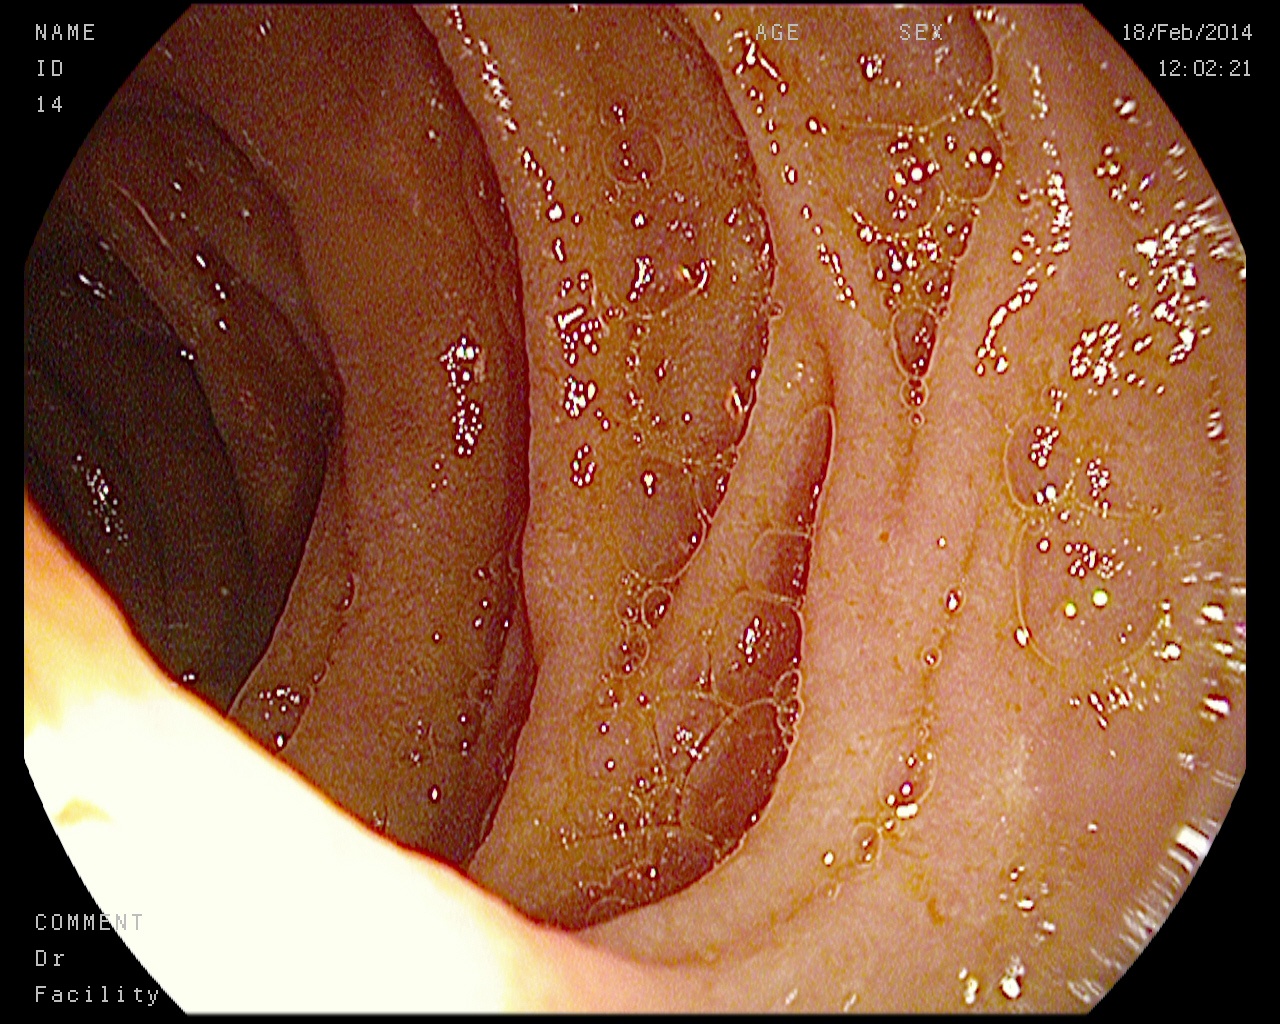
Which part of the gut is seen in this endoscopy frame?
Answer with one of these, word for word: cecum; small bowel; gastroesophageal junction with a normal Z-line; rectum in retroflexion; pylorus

small bowel